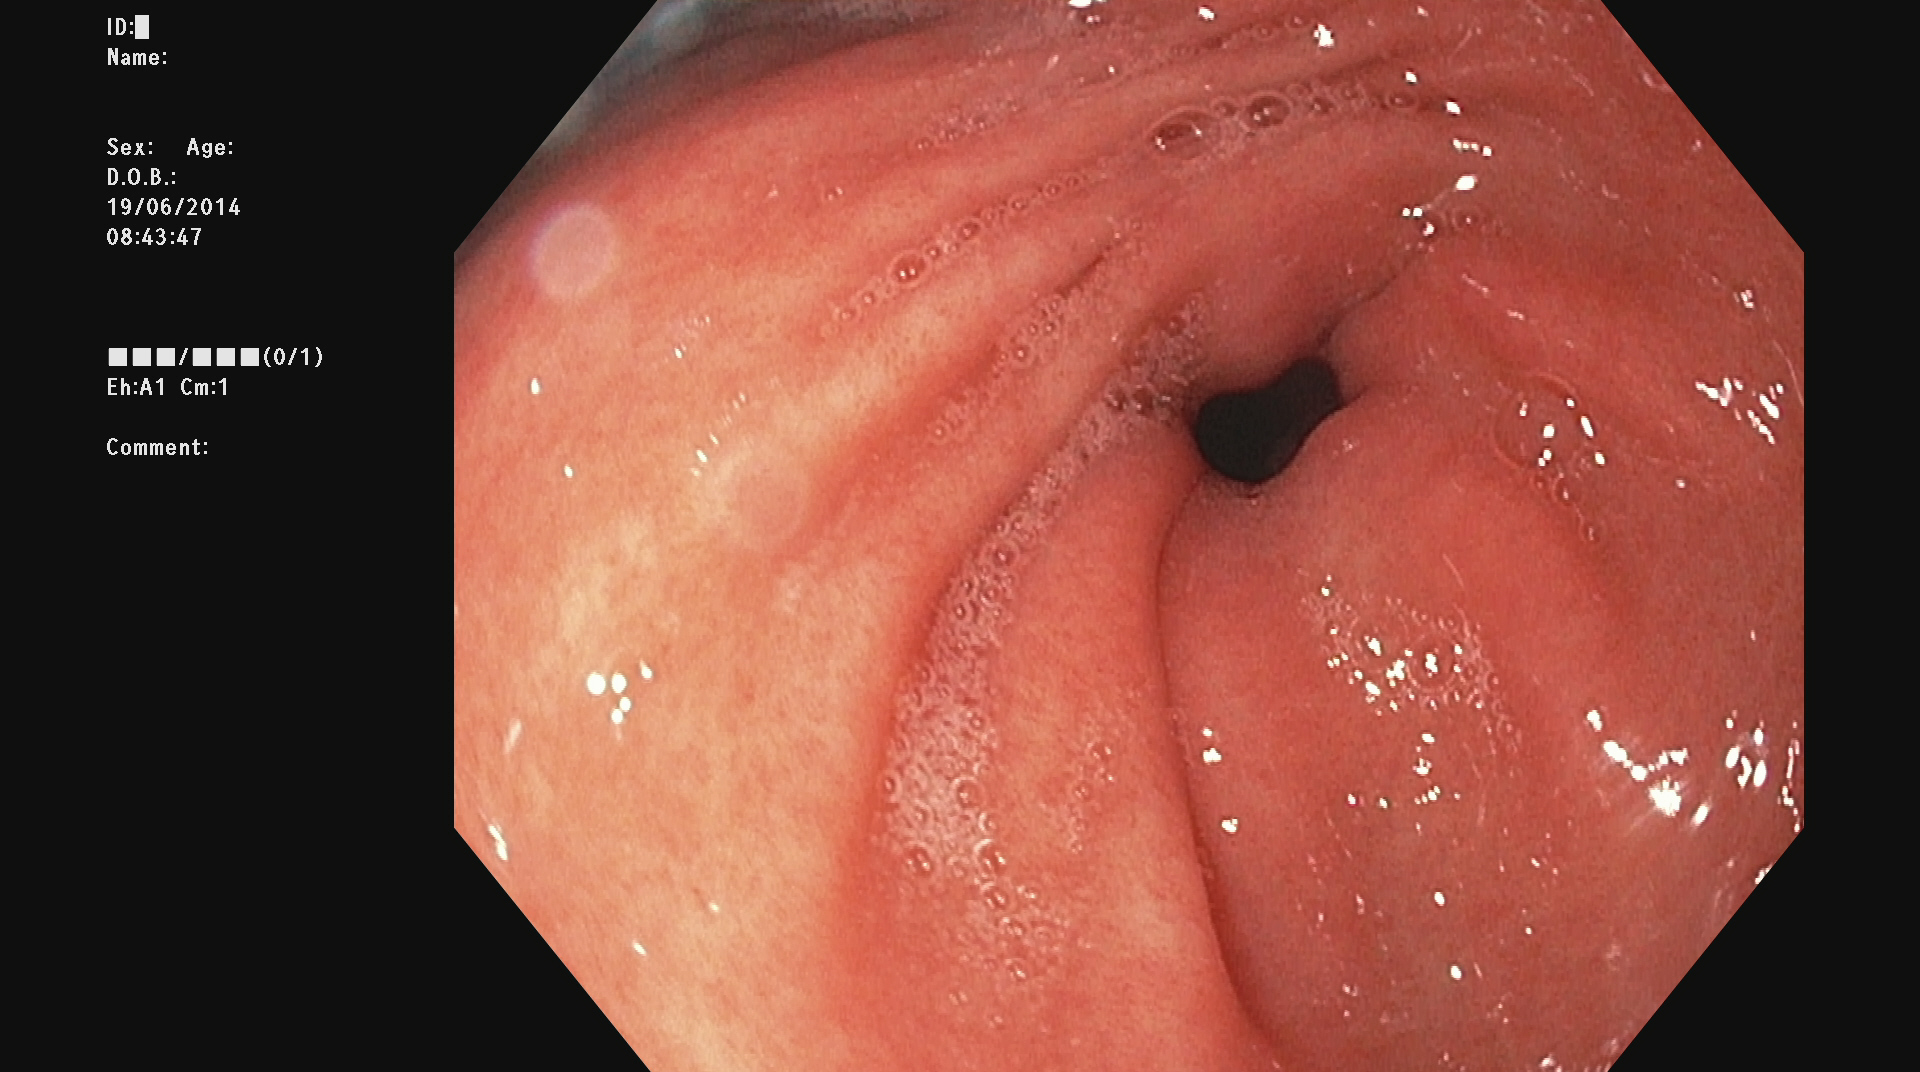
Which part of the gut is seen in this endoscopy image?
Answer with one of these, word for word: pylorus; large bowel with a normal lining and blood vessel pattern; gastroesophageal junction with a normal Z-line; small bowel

pylorus